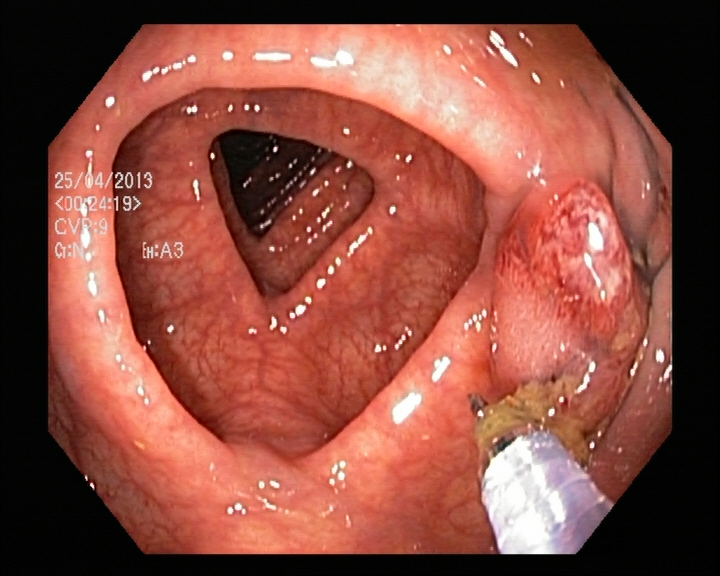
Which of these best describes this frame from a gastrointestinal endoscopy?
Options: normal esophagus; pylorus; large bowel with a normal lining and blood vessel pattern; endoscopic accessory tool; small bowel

endoscopic accessory tool